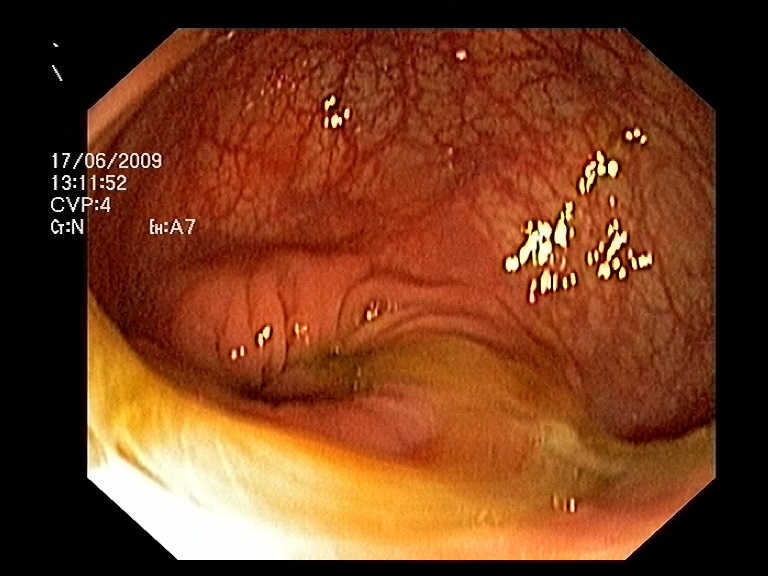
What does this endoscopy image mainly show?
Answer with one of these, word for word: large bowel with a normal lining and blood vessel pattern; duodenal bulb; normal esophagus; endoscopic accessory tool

large bowel with a normal lining and blood vessel pattern